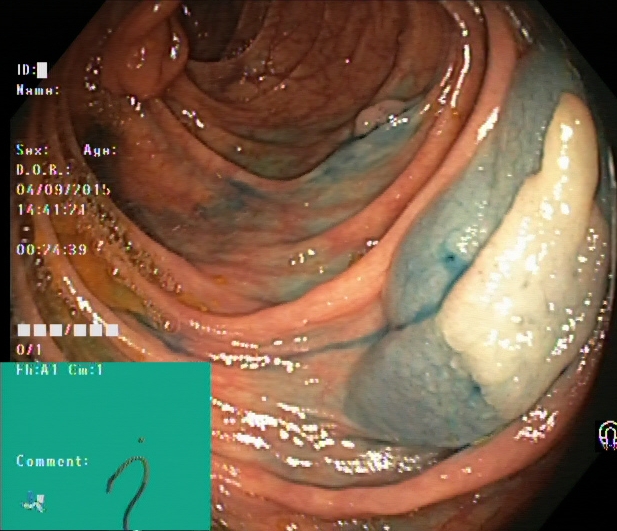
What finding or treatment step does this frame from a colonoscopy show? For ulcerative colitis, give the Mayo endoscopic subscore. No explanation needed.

dyed and lifted polyp (pre-resection)